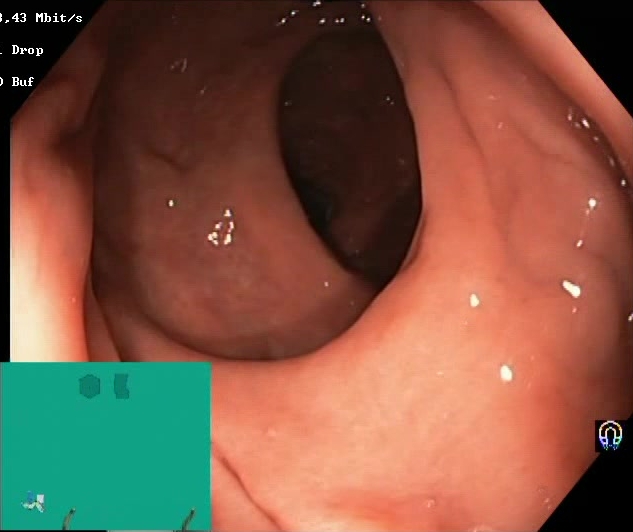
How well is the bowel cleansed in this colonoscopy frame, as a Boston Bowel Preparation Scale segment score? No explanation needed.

Boston Bowel Preparation Scale score 2–3 (adequate preparation)